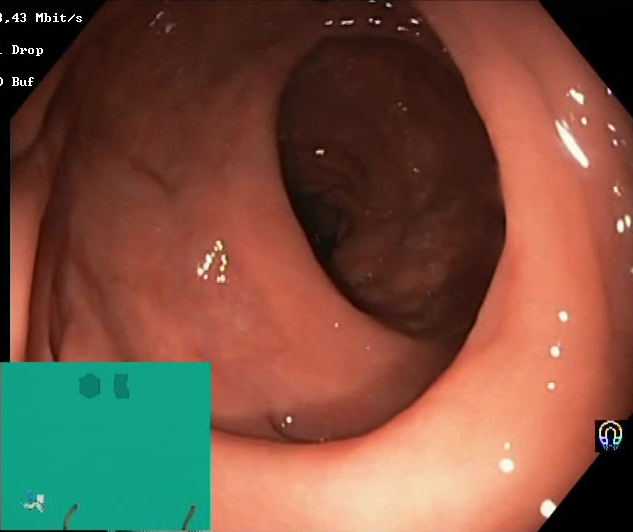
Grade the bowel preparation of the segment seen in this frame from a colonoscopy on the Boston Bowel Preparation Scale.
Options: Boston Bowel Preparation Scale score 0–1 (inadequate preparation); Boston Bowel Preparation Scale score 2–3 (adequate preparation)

Boston Bowel Preparation Scale score 2–3 (adequate preparation)